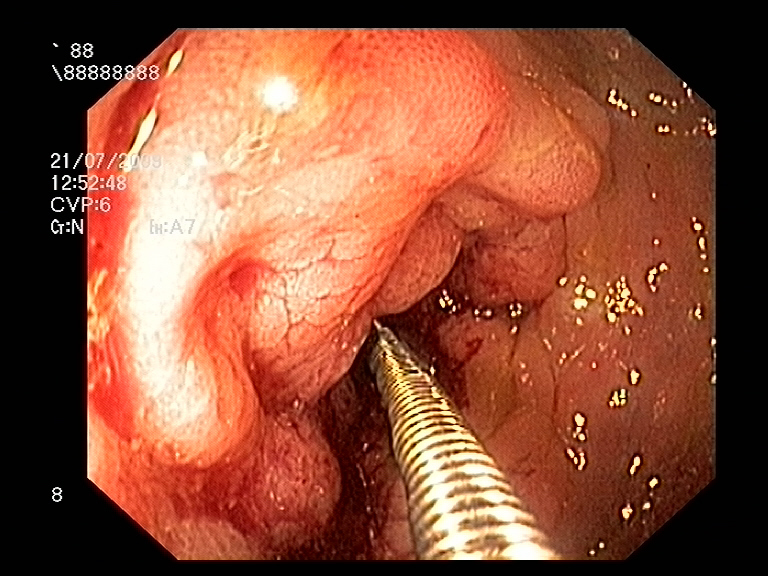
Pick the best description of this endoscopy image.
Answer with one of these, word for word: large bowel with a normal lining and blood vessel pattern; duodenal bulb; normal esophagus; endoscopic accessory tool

endoscopic accessory tool